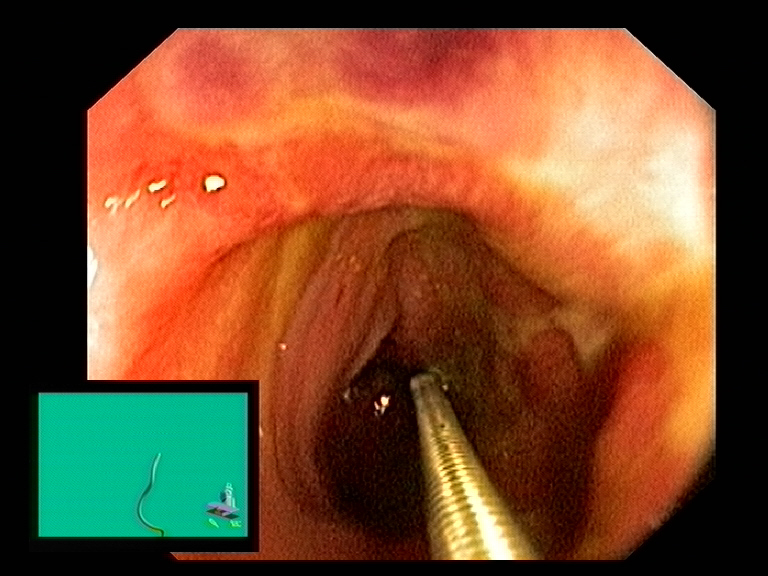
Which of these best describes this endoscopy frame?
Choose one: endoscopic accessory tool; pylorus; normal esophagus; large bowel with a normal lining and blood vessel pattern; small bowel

endoscopic accessory tool